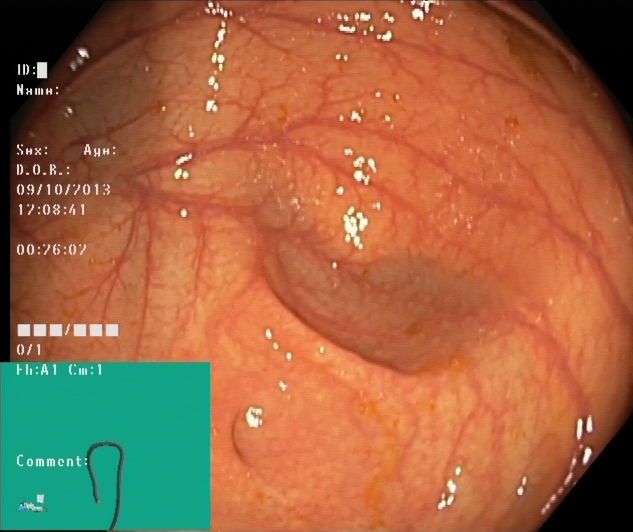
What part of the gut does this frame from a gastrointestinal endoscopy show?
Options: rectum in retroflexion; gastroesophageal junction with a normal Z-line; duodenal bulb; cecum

cecum